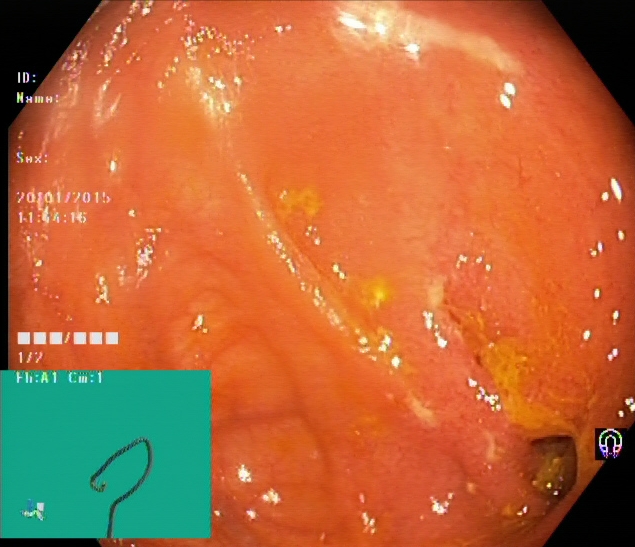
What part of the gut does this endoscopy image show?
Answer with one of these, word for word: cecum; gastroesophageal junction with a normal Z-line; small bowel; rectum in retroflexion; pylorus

cecum